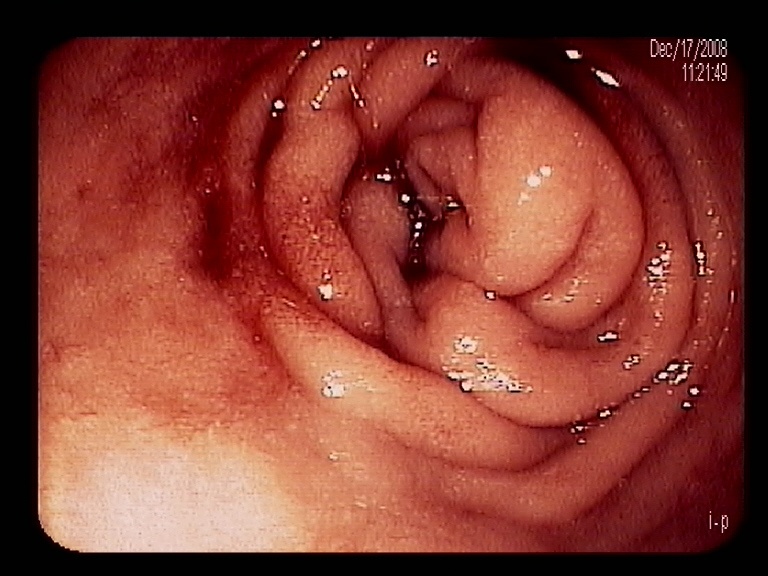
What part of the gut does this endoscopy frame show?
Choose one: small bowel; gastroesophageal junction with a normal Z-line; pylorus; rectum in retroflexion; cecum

small bowel